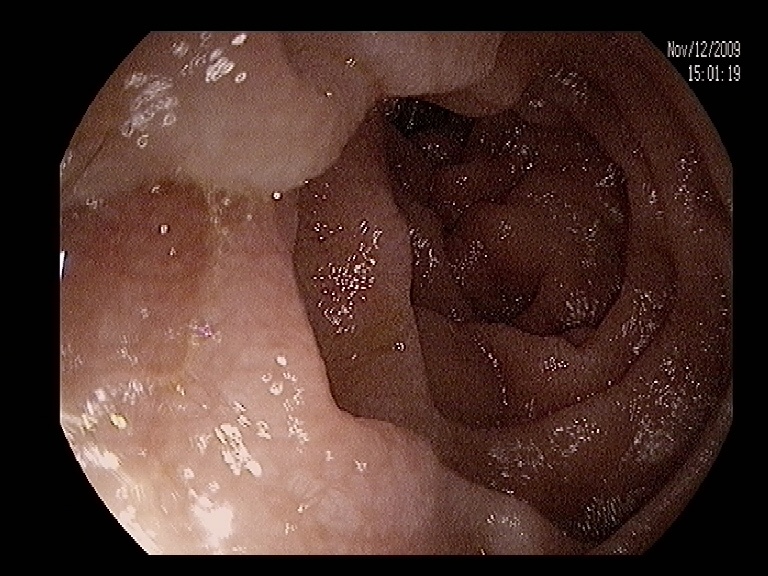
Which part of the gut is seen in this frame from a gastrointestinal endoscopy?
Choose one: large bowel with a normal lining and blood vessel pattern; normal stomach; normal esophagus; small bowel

small bowel